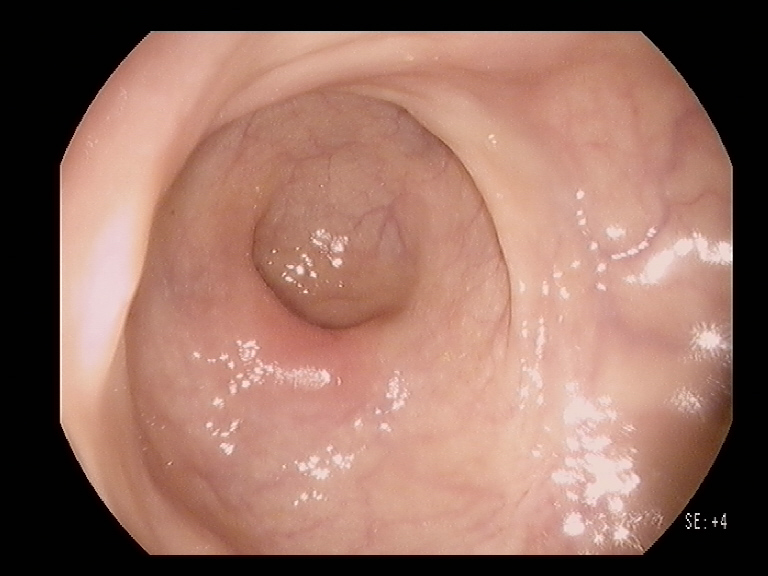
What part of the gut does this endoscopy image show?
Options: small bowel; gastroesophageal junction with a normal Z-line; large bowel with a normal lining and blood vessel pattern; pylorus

large bowel with a normal lining and blood vessel pattern